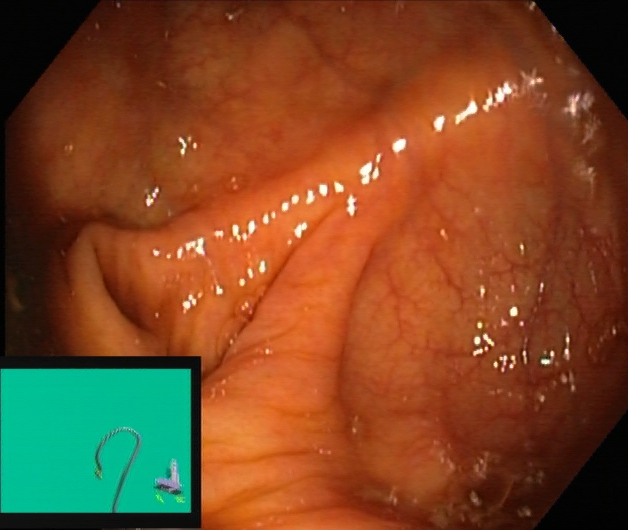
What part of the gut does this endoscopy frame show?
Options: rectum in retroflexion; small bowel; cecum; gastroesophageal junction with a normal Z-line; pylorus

cecum